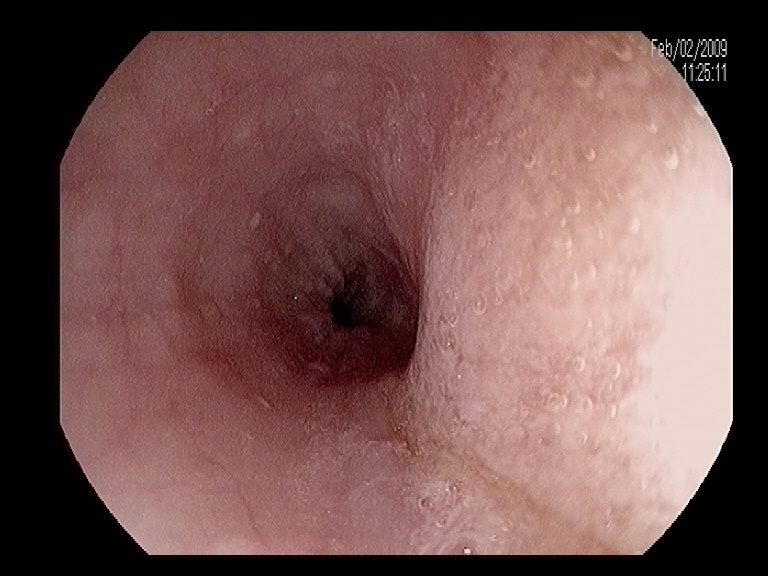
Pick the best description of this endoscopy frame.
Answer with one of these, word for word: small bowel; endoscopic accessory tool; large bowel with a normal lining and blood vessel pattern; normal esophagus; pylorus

normal esophagus